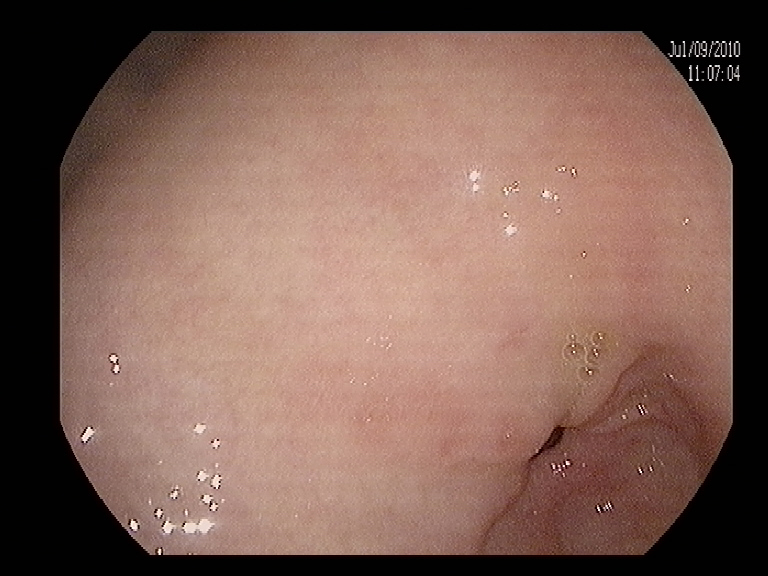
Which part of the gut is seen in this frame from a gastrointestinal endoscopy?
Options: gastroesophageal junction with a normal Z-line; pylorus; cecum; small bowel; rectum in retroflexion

pylorus